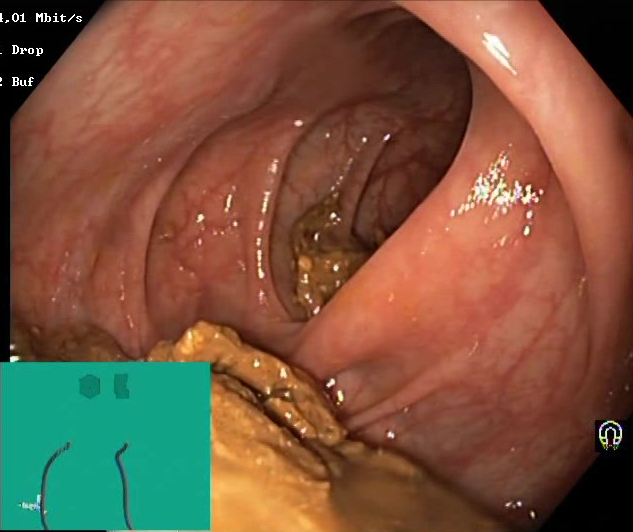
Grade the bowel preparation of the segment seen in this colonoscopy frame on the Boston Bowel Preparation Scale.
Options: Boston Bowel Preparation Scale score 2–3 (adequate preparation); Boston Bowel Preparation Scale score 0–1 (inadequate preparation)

Boston Bowel Preparation Scale score 0–1 (inadequate preparation)